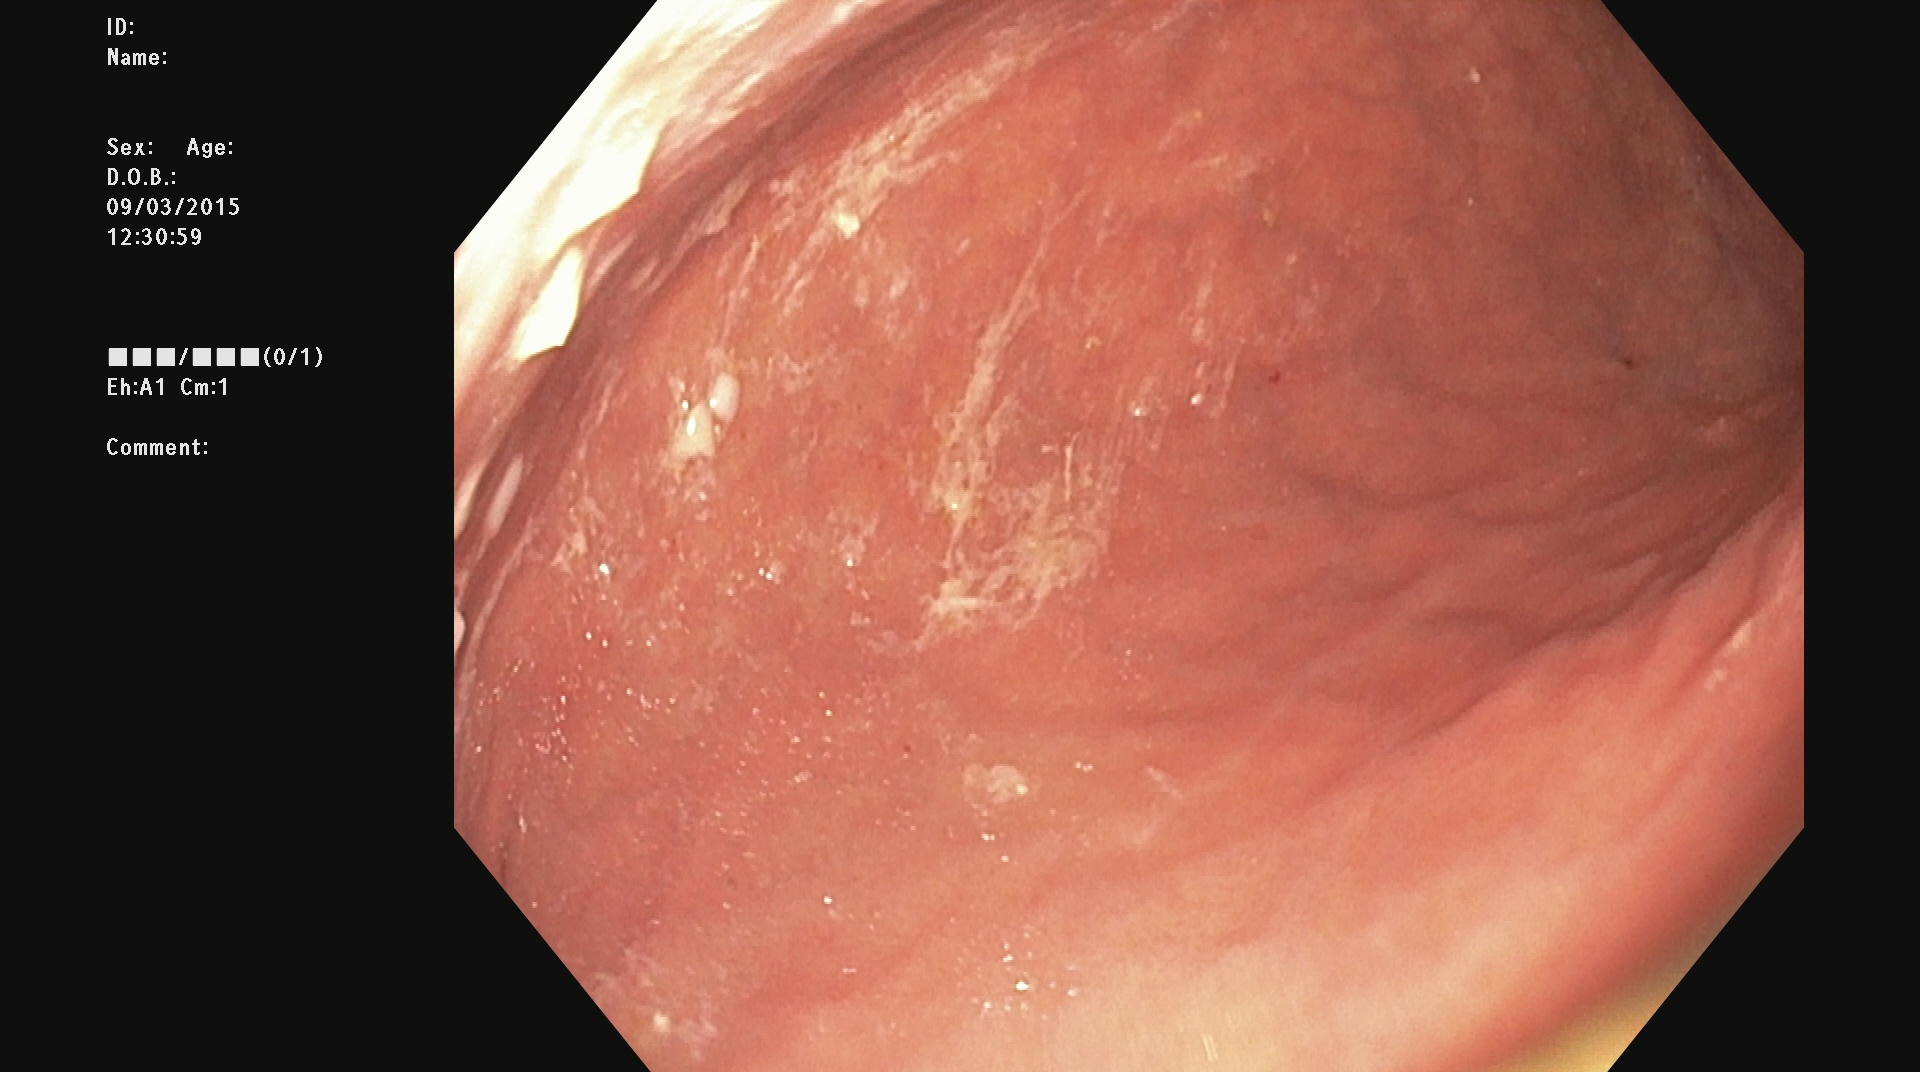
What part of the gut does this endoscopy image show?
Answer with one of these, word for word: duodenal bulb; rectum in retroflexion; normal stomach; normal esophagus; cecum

normal stomach